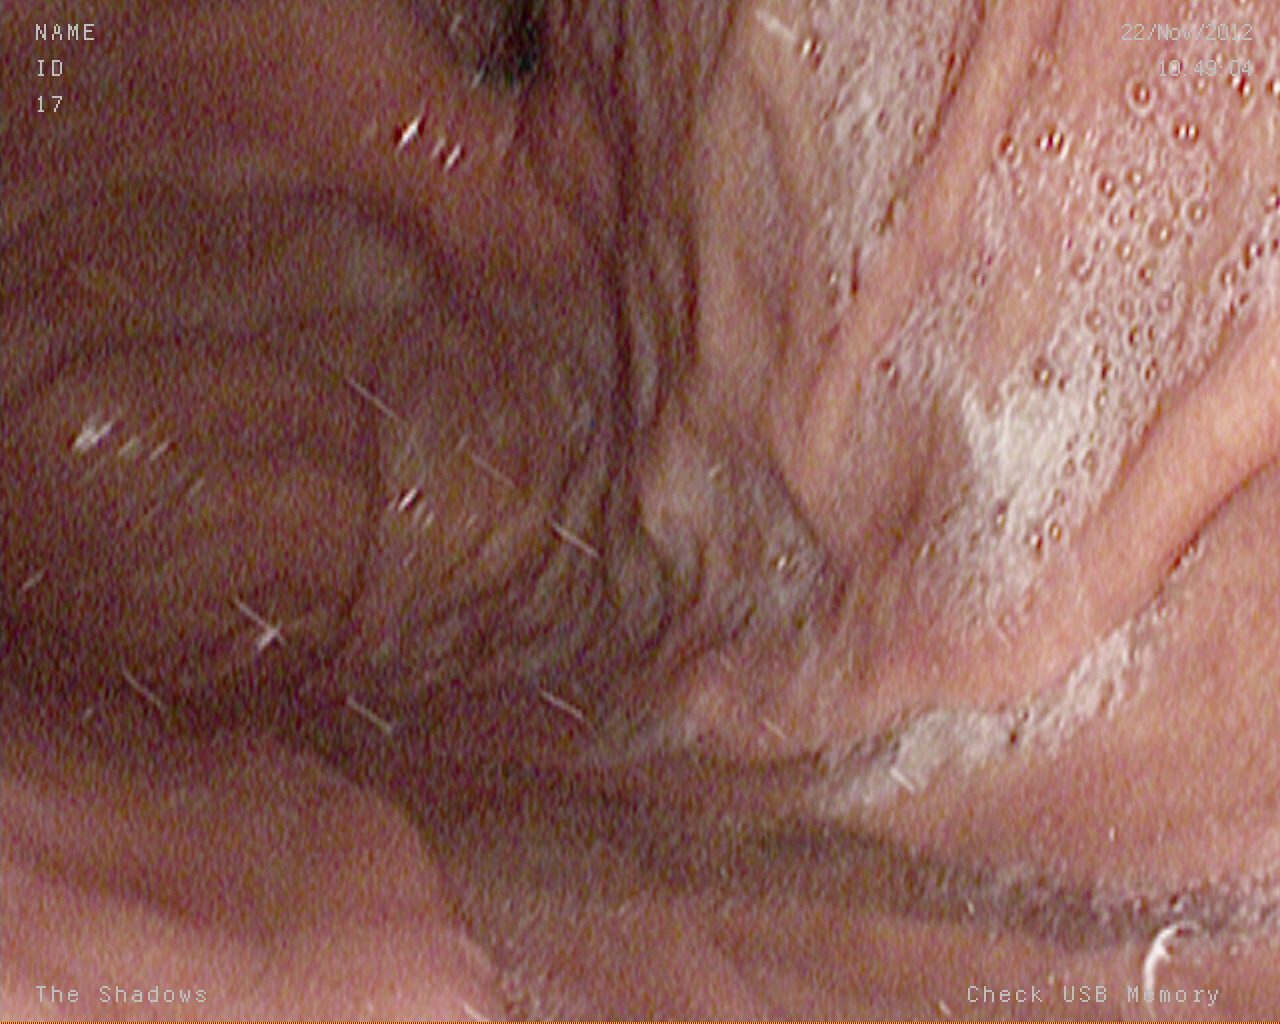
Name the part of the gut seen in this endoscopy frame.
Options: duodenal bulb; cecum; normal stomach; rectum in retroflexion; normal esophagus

normal stomach